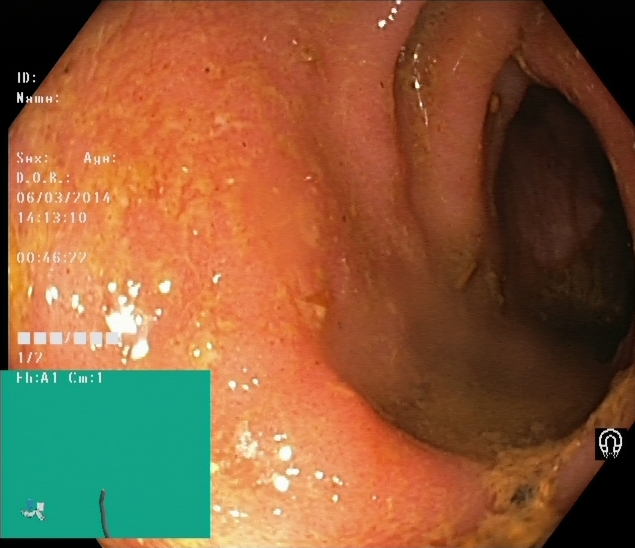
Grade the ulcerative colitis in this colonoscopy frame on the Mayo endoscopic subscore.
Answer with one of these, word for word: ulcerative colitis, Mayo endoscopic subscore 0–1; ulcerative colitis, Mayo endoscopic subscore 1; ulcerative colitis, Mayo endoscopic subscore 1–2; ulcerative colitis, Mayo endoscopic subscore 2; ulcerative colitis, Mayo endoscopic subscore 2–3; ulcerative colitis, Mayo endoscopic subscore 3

ulcerative colitis, Mayo endoscopic subscore 1